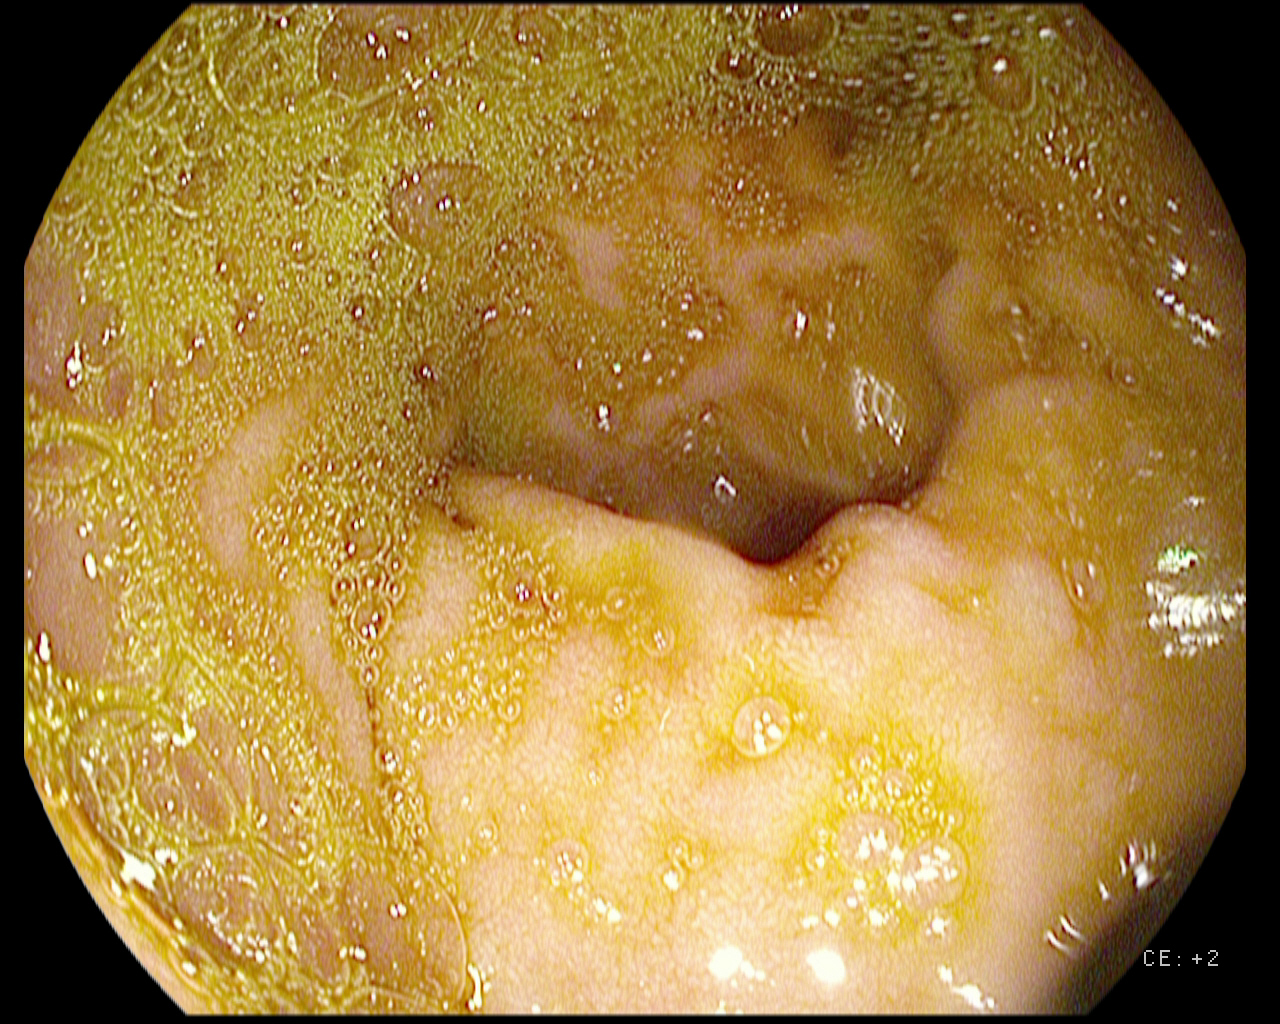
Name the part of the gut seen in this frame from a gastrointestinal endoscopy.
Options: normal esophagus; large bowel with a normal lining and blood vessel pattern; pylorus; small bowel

small bowel